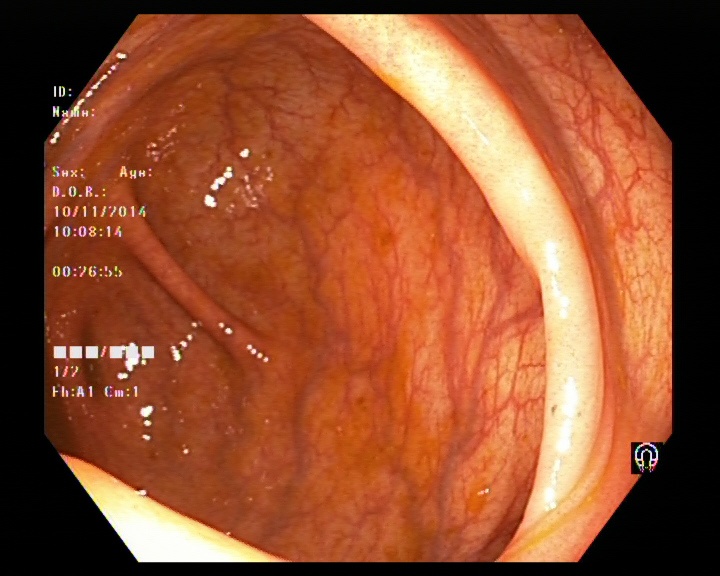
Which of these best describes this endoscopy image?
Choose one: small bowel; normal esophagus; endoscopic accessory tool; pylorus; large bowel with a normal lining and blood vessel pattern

large bowel with a normal lining and blood vessel pattern